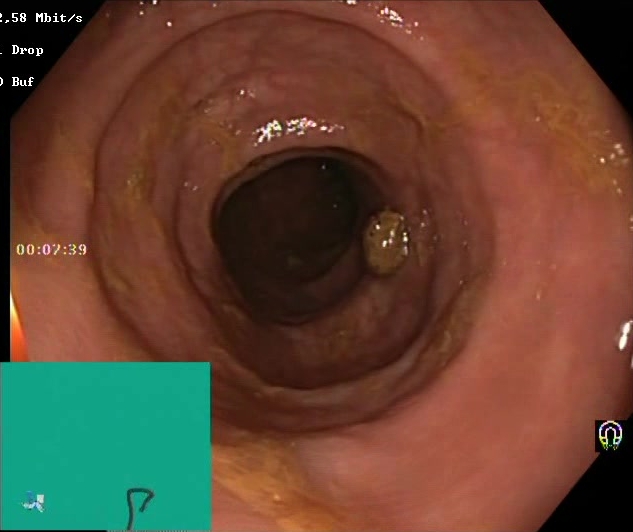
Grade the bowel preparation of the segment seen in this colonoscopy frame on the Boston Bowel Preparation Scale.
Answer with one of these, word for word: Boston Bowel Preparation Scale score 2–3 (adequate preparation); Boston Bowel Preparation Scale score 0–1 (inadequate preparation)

Boston Bowel Preparation Scale score 2–3 (adequate preparation)